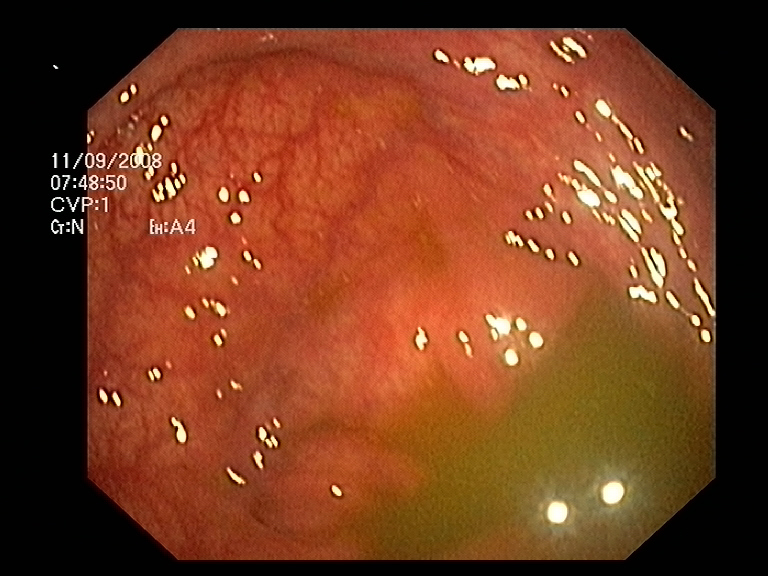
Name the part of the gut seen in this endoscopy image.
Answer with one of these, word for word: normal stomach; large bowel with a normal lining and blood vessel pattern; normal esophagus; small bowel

large bowel with a normal lining and blood vessel pattern